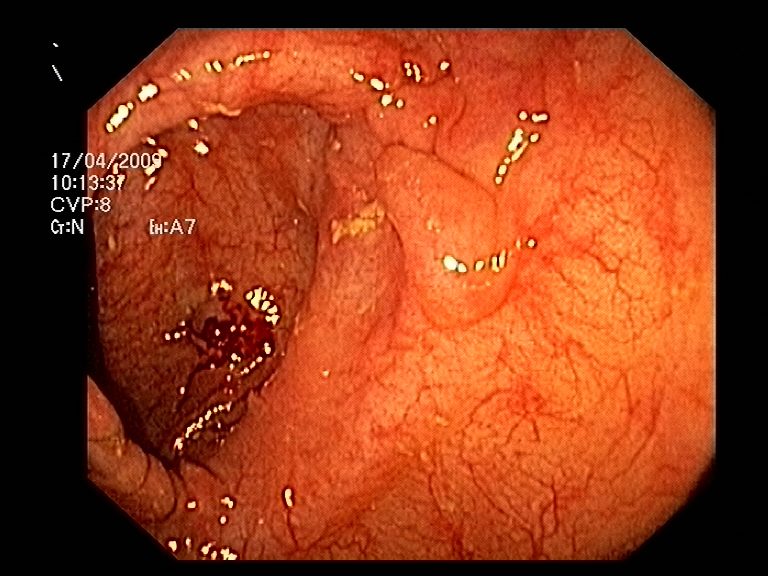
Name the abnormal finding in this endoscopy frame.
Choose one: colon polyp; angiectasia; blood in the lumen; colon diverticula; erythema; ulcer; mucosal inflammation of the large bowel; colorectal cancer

colon polyp